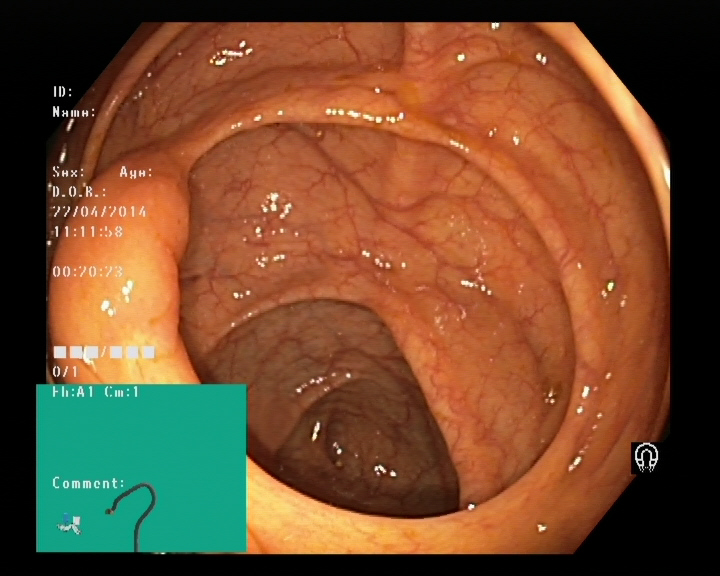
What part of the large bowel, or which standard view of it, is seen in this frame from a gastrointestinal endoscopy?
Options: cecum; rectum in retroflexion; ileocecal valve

ileocecal valve